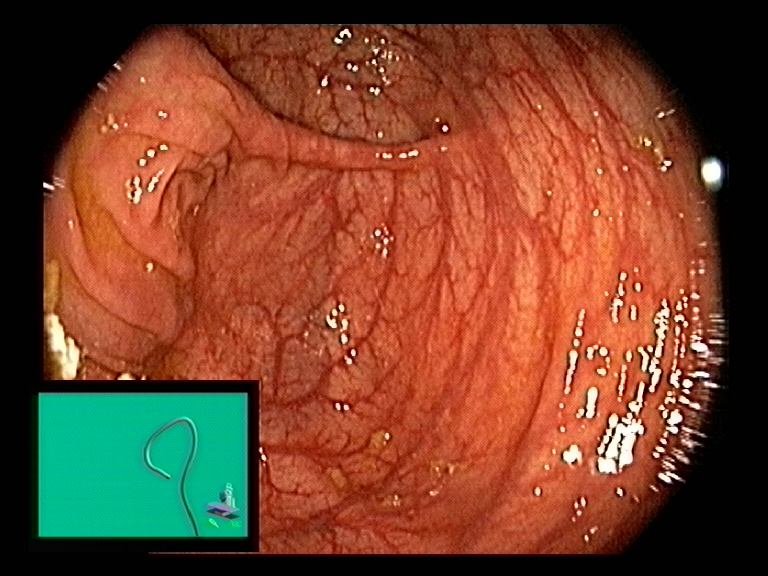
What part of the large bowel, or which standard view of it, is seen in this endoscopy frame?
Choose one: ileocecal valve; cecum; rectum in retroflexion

cecum